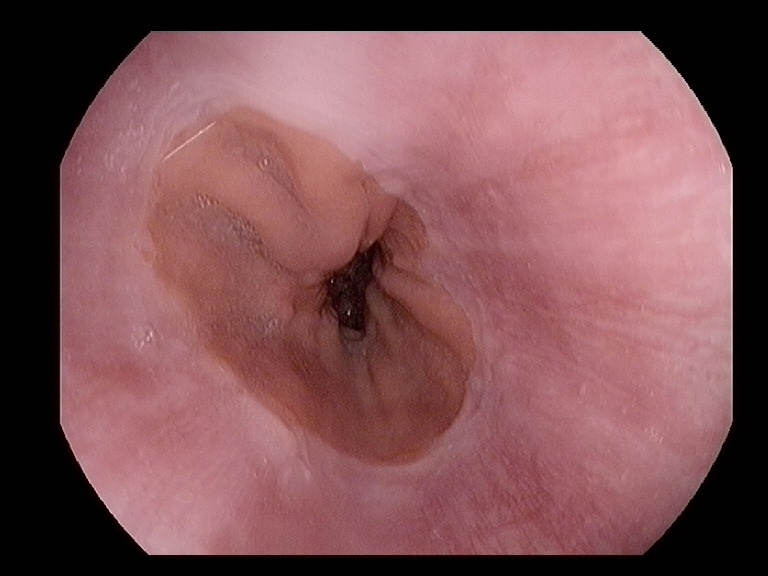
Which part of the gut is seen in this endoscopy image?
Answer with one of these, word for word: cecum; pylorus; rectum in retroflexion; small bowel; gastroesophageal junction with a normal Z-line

gastroesophageal junction with a normal Z-line